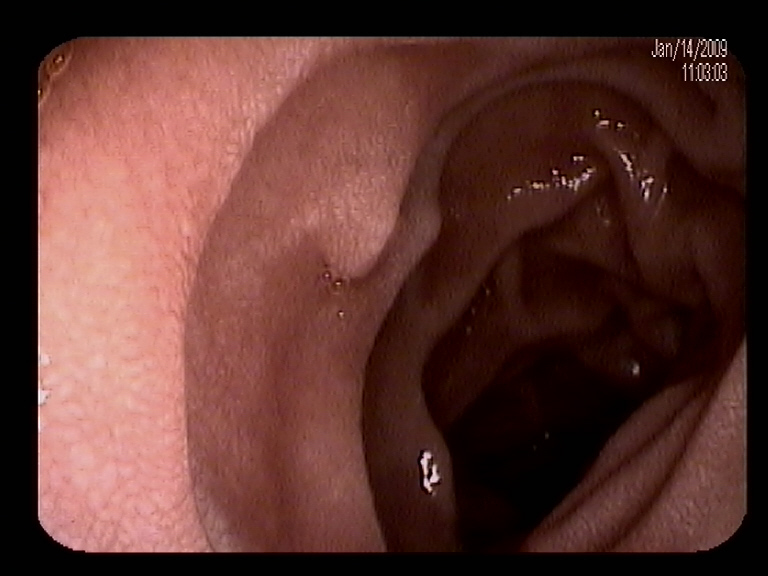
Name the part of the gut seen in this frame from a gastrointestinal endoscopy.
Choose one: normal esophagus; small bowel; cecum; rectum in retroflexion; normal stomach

small bowel